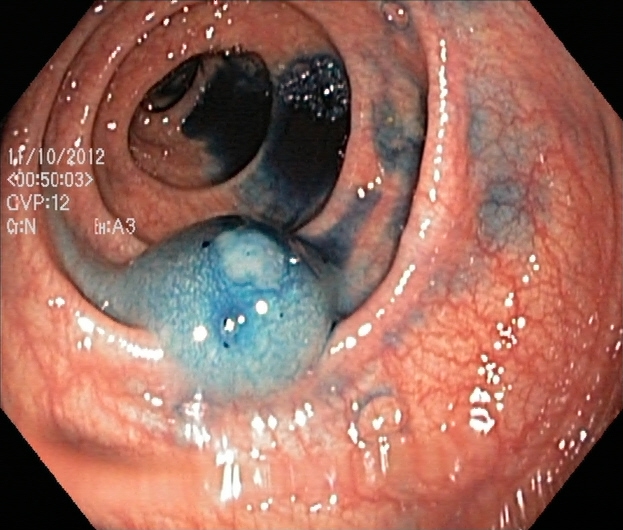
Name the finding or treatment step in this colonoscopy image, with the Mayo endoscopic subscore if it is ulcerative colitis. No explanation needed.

dyed and lifted polyp (pre-resection)